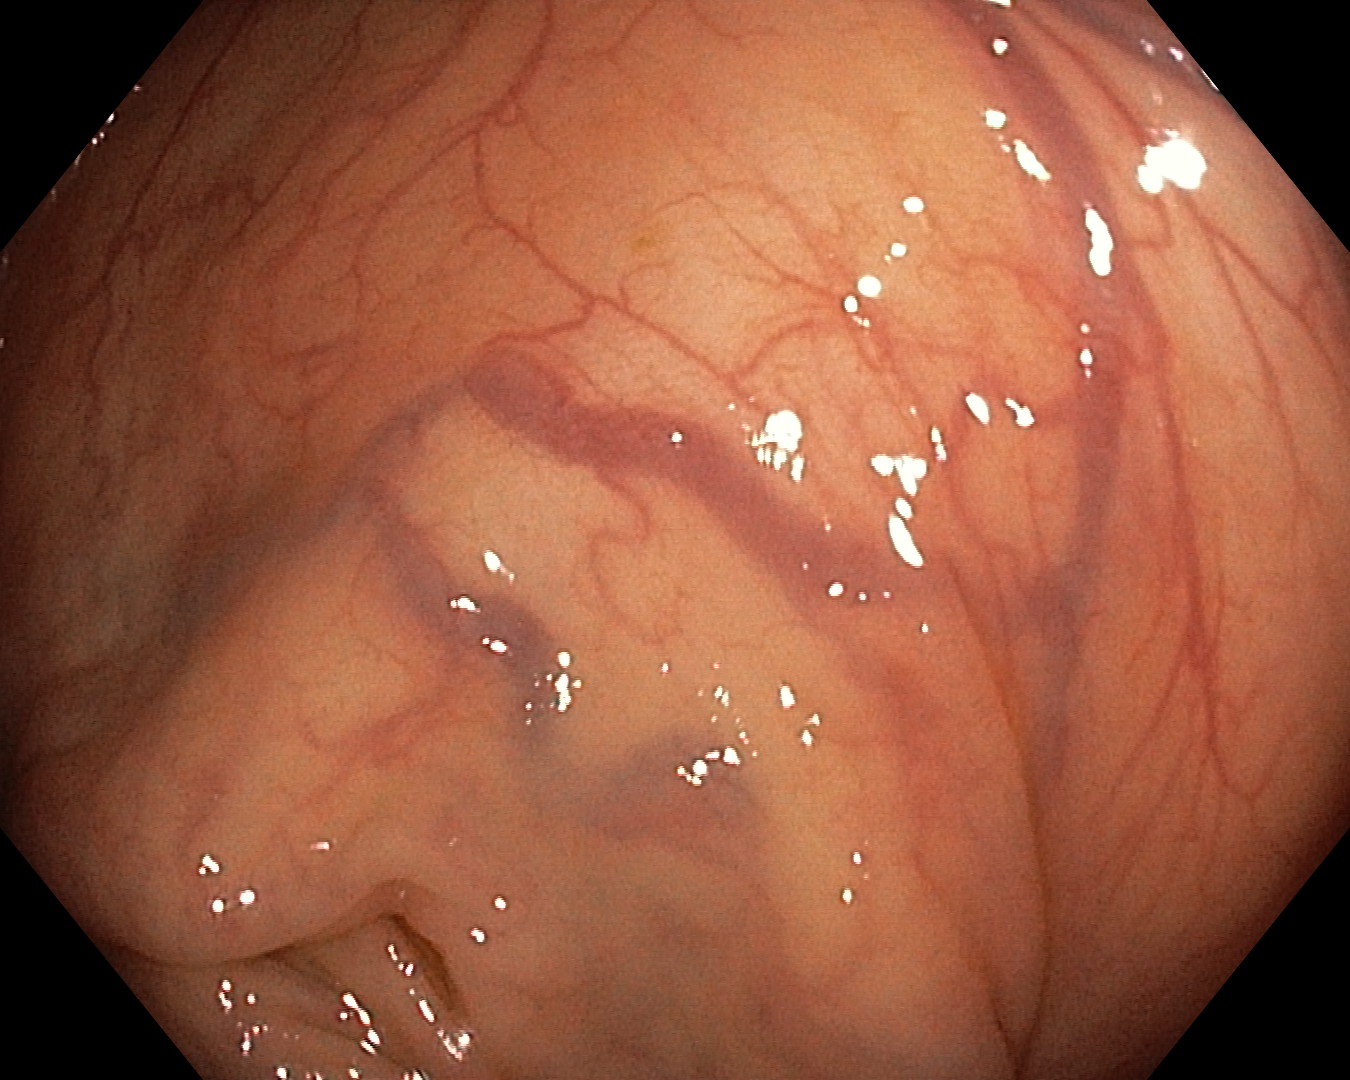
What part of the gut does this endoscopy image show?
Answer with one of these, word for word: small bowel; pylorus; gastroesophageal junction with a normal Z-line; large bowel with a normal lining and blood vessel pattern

large bowel with a normal lining and blood vessel pattern